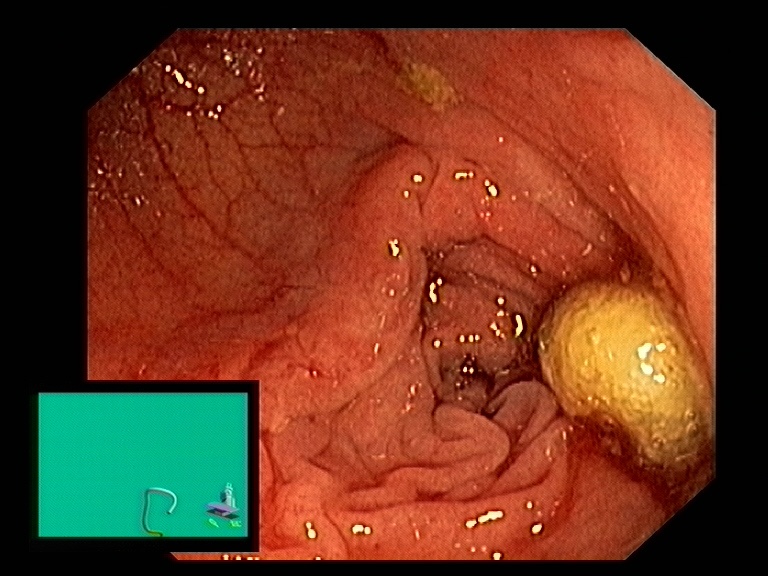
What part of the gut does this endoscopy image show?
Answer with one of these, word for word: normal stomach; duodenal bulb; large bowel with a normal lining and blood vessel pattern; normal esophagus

large bowel with a normal lining and blood vessel pattern